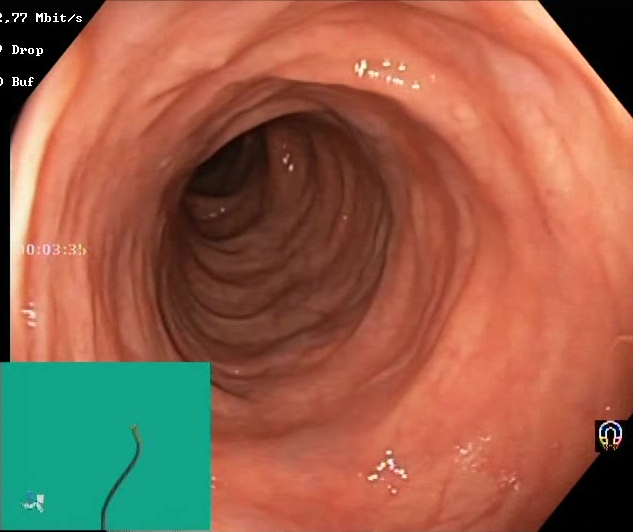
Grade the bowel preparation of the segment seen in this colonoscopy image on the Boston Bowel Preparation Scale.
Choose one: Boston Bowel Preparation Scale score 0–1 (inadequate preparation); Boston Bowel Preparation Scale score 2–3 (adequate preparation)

Boston Bowel Preparation Scale score 2–3 (adequate preparation)